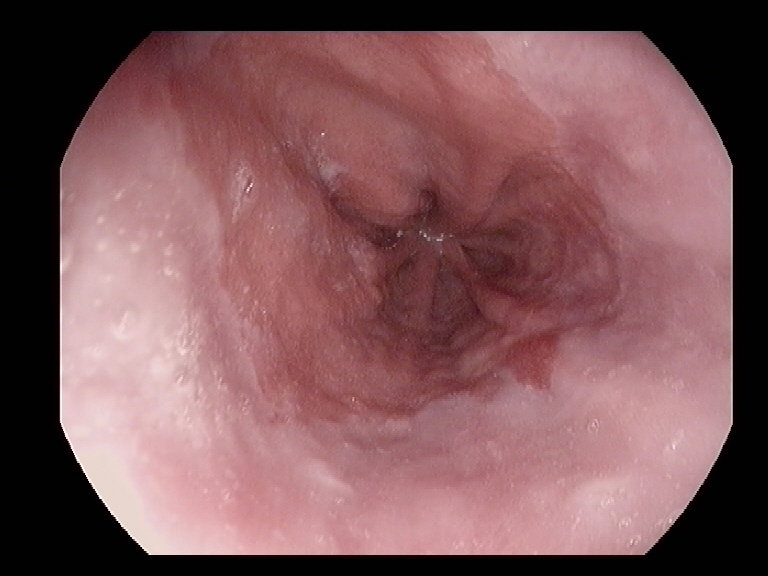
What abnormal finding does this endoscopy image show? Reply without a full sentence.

Barrett's esophagus